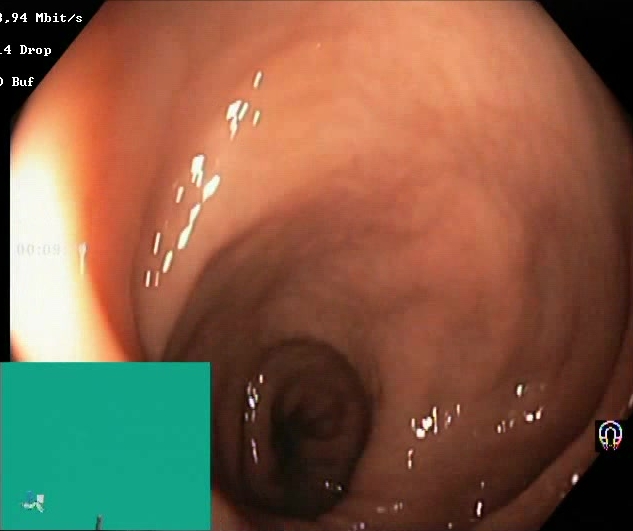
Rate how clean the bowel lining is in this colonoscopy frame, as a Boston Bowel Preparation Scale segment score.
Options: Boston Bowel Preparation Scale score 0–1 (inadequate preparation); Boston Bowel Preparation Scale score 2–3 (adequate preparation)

Boston Bowel Preparation Scale score 2–3 (adequate preparation)